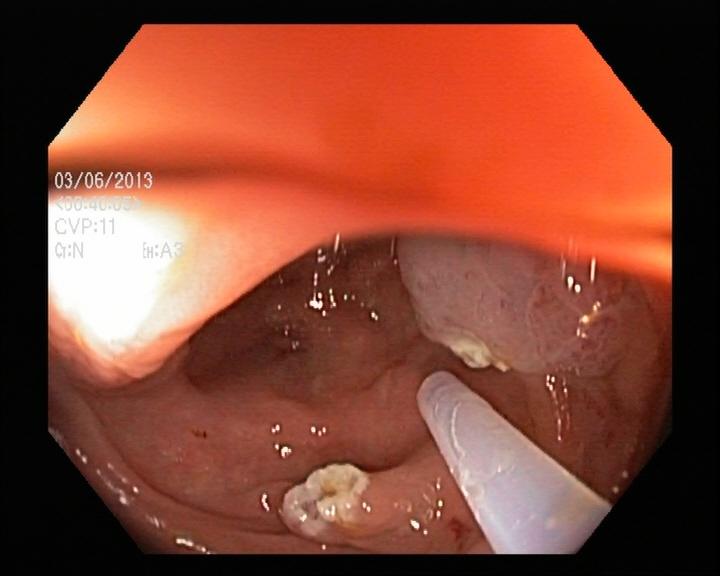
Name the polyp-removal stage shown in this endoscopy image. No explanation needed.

resected polyp